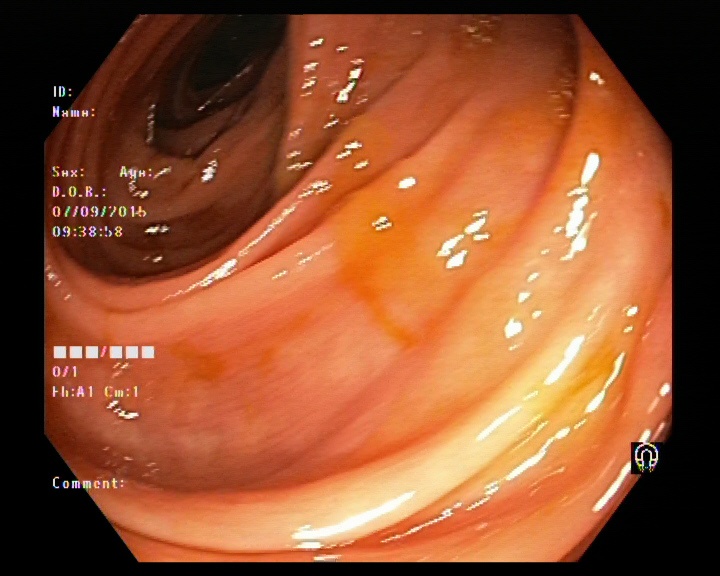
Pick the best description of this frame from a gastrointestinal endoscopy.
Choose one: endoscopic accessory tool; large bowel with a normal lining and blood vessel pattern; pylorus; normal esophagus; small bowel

large bowel with a normal lining and blood vessel pattern